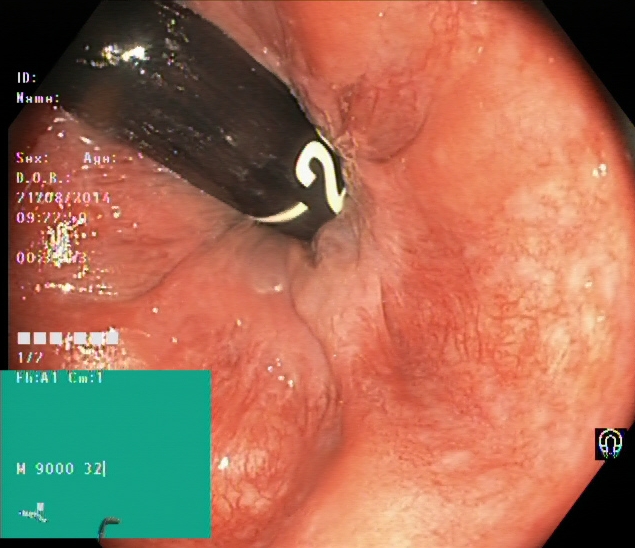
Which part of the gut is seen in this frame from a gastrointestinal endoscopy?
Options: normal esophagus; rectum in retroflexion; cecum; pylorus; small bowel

rectum in retroflexion